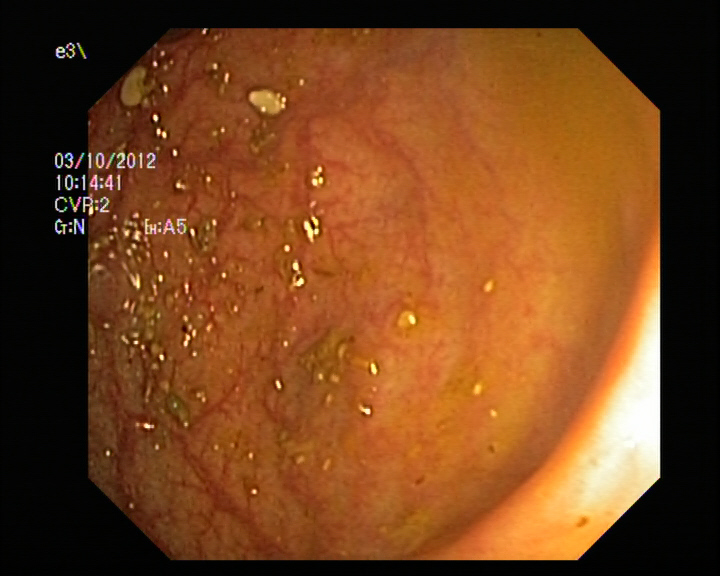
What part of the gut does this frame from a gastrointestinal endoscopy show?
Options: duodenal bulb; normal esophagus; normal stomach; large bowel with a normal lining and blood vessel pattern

large bowel with a normal lining and blood vessel pattern